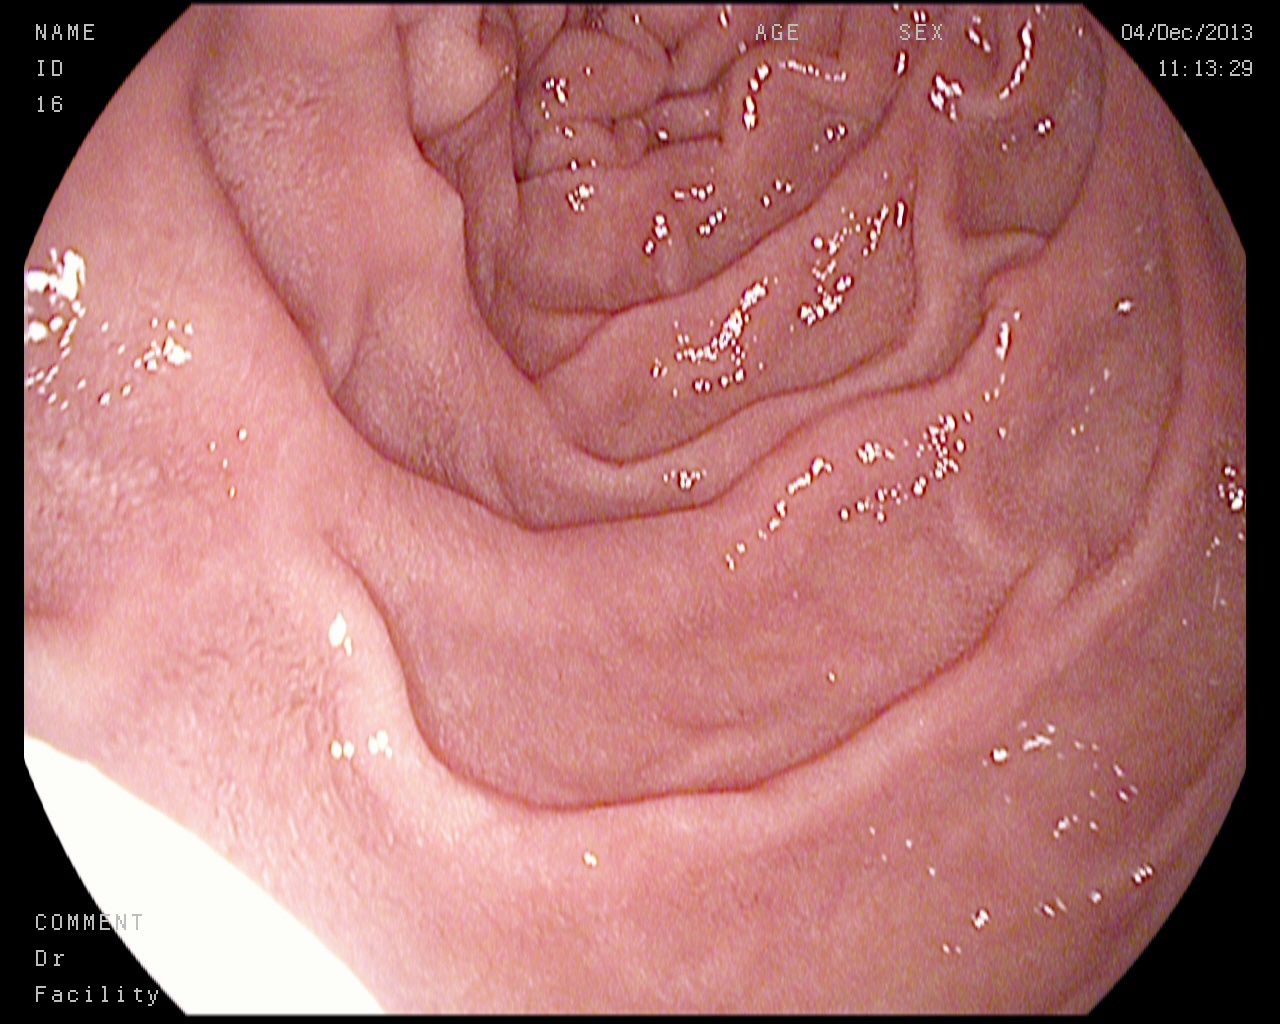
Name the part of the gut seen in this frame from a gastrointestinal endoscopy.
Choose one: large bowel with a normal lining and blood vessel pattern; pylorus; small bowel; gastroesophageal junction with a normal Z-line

small bowel